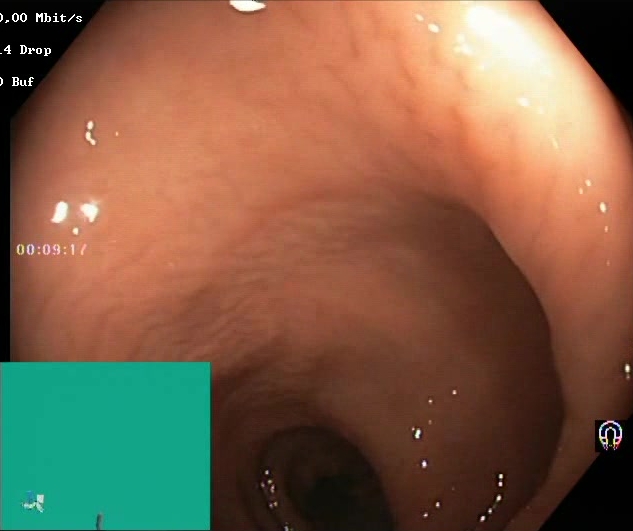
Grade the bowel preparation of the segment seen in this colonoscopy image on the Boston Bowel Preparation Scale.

Boston Bowel Preparation Scale score 2–3 (adequate preparation)